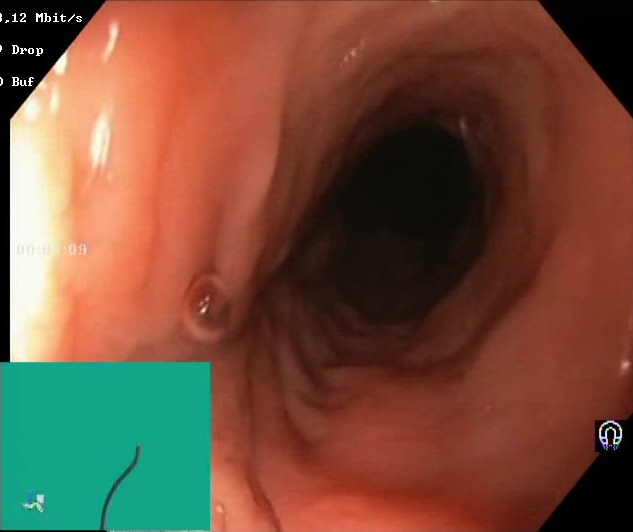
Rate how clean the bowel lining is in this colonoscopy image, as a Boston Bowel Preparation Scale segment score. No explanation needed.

Boston Bowel Preparation Scale score 2–3 (adequate preparation)